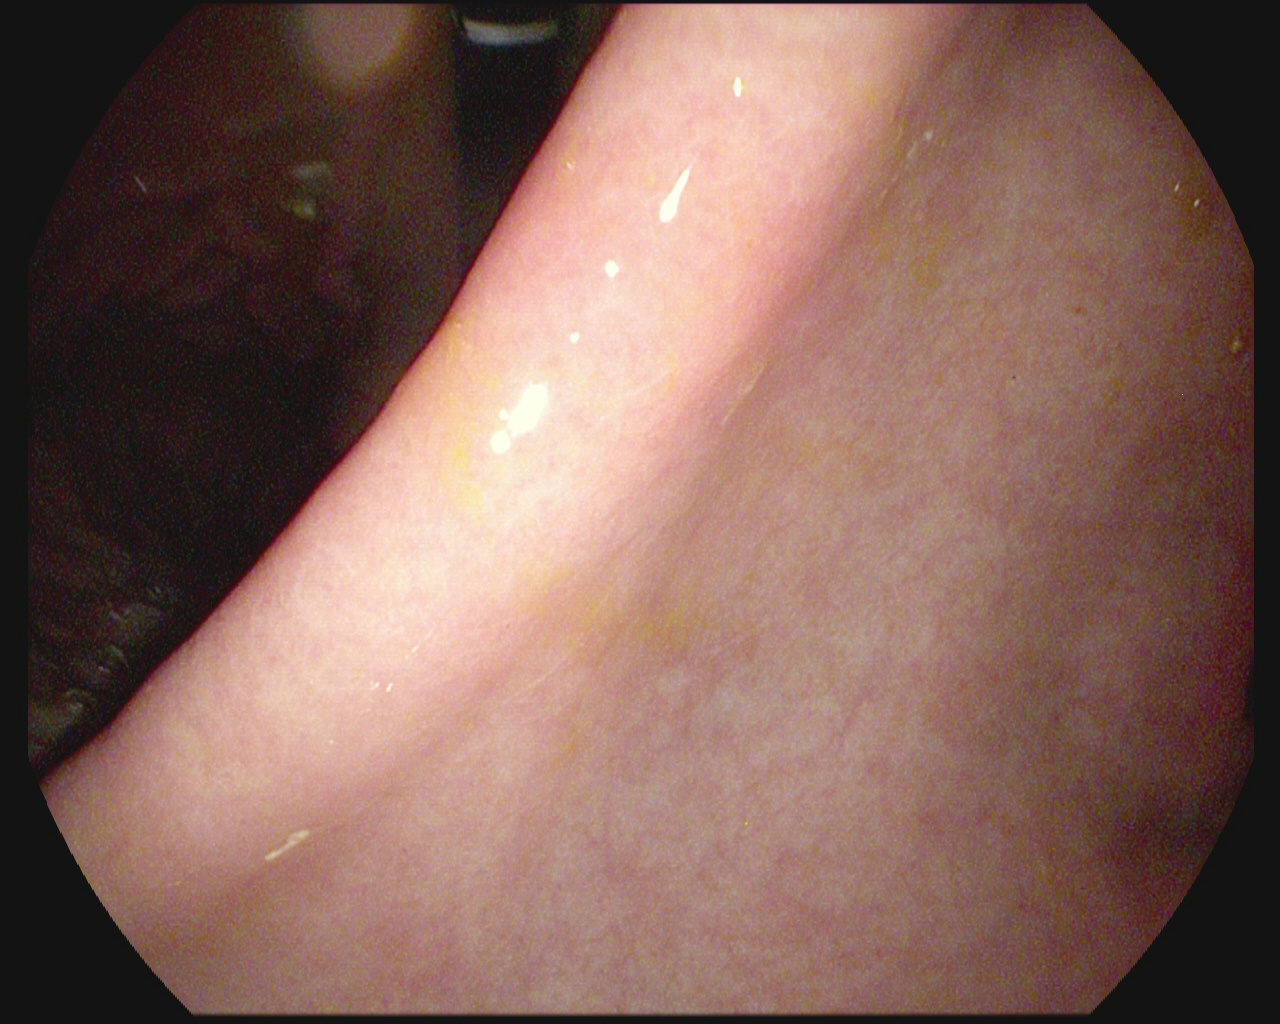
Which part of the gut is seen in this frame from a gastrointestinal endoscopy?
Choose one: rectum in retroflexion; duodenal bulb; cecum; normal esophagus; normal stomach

normal stomach